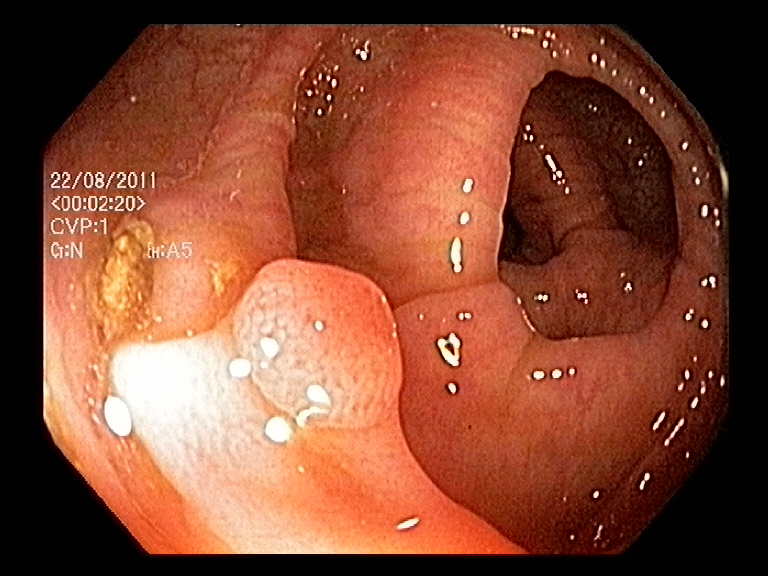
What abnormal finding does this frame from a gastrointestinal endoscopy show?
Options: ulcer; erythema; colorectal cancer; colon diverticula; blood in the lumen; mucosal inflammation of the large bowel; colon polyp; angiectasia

colon polyp